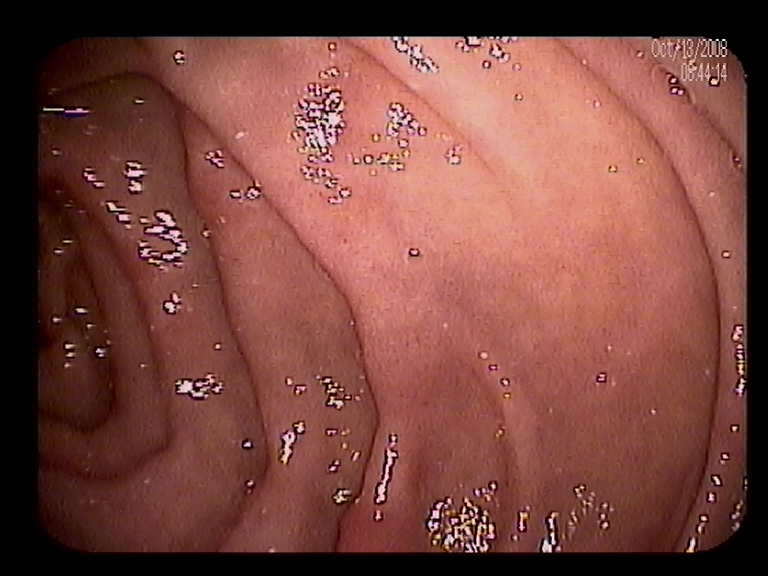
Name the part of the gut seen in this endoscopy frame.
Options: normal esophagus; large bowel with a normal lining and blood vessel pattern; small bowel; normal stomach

large bowel with a normal lining and blood vessel pattern